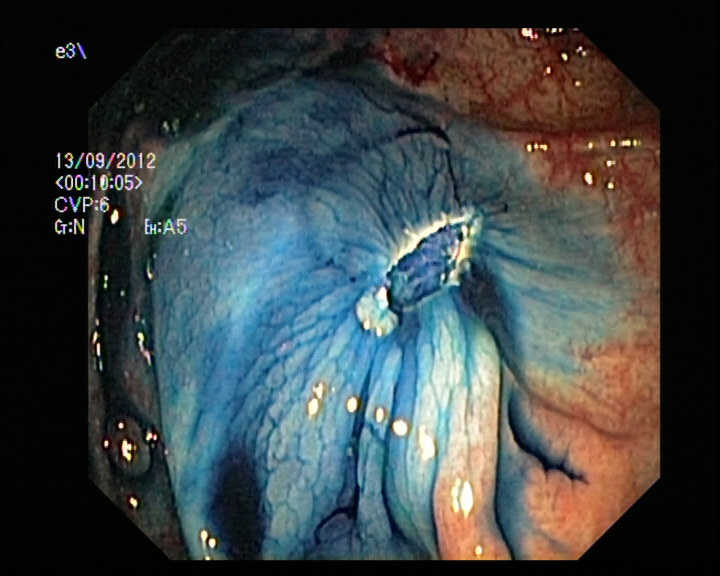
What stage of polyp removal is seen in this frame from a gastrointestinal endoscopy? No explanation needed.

dyed resection margin (post-polypectomy)